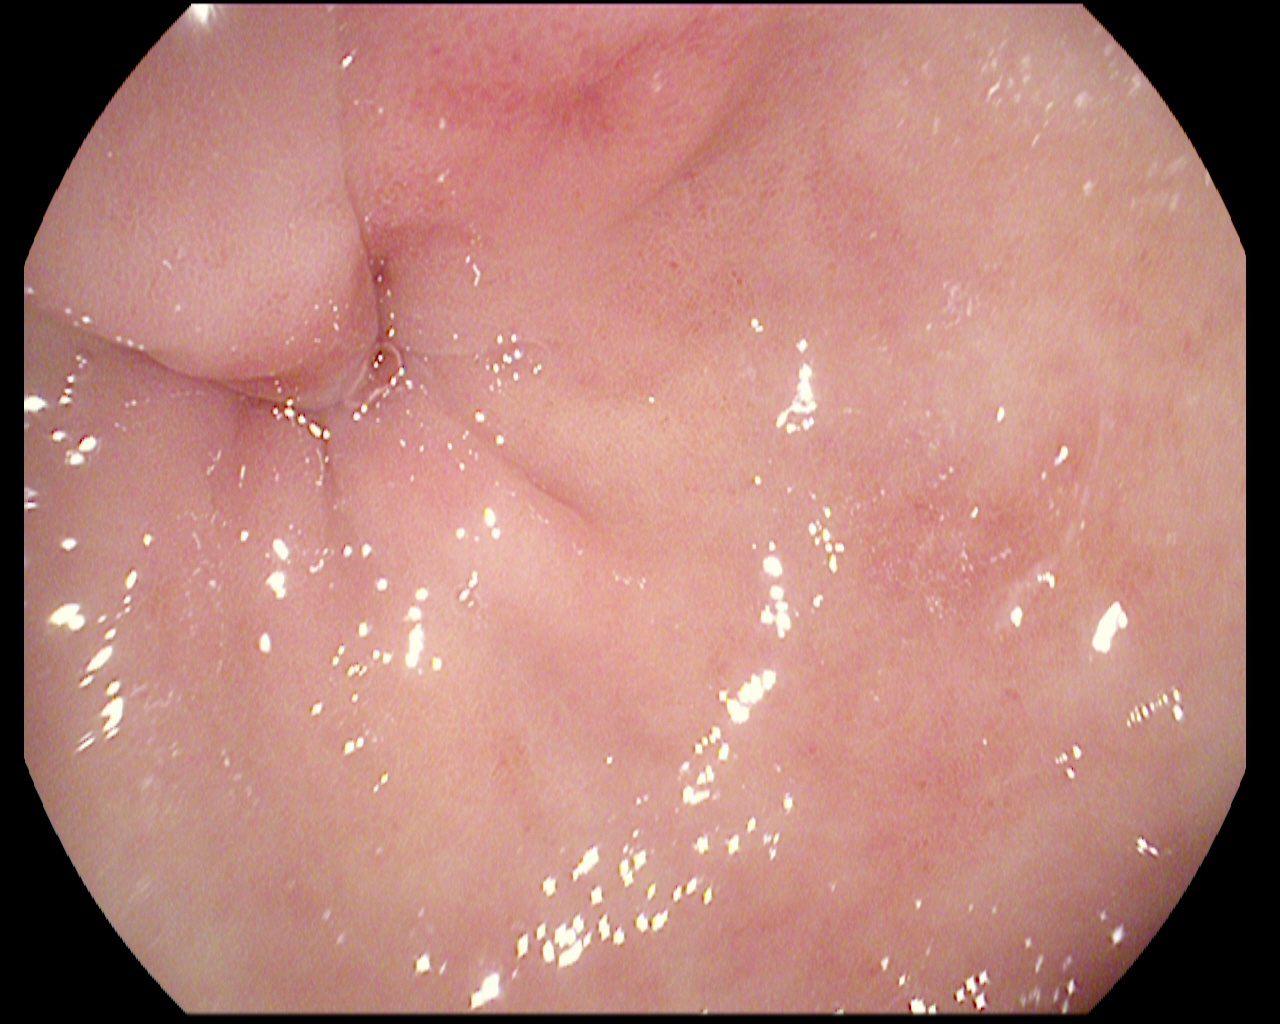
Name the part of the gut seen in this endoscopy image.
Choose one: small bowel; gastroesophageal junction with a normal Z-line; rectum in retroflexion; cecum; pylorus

pylorus